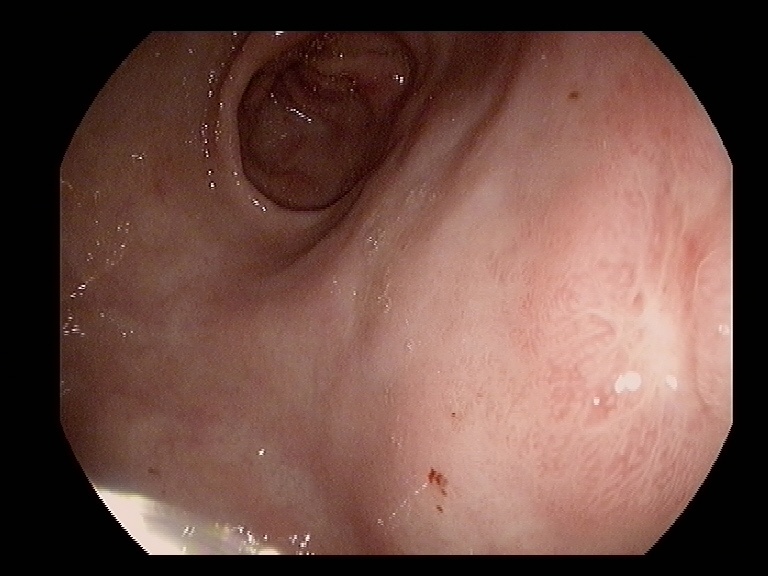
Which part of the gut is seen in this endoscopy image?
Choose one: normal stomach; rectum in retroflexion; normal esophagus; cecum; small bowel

normal stomach